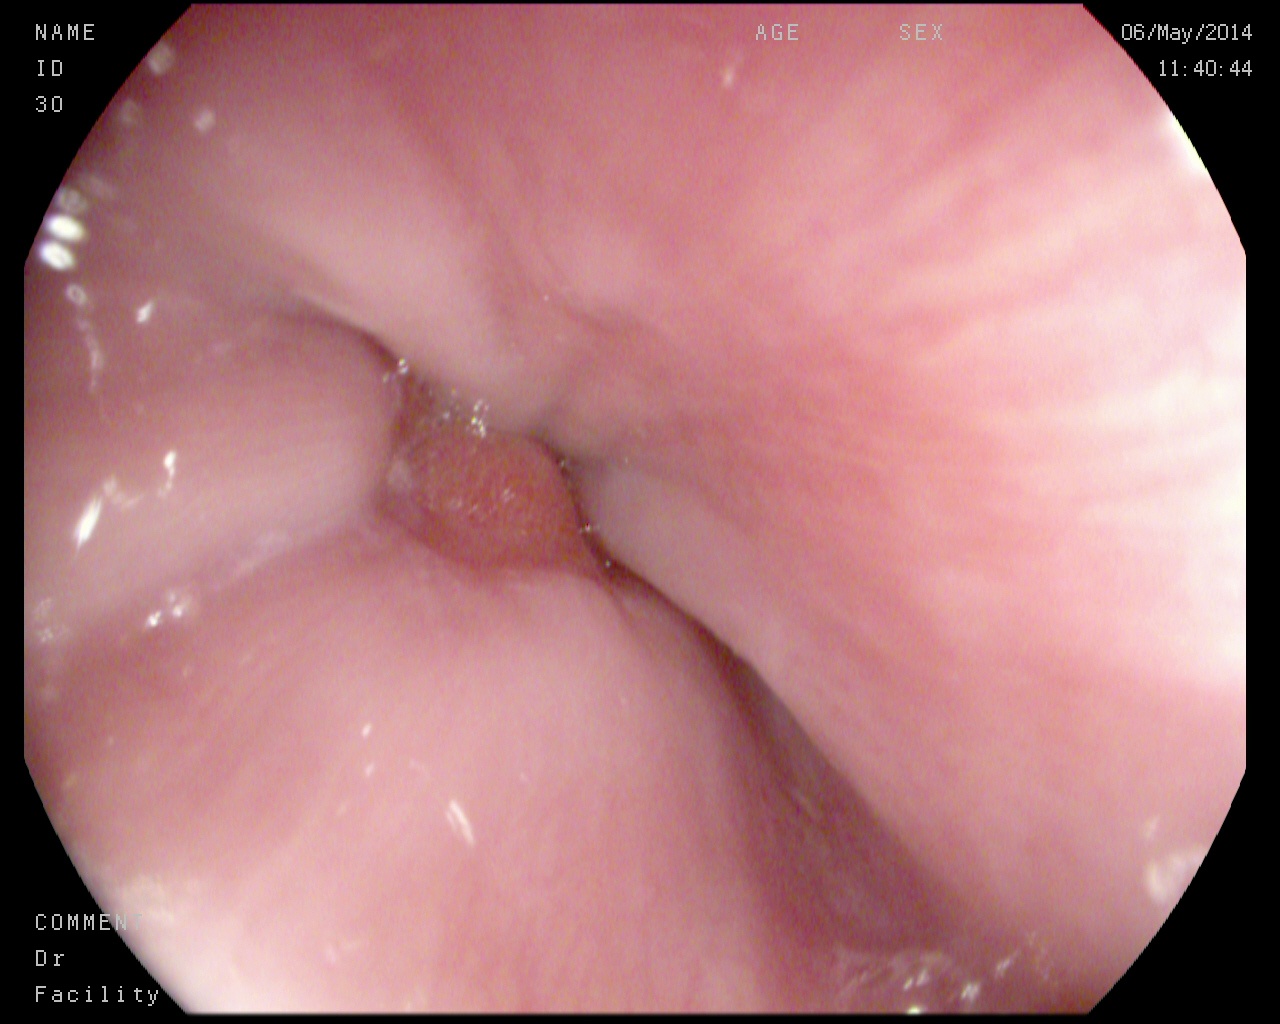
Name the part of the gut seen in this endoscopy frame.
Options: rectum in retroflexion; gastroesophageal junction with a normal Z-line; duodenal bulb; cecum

gastroesophageal junction with a normal Z-line